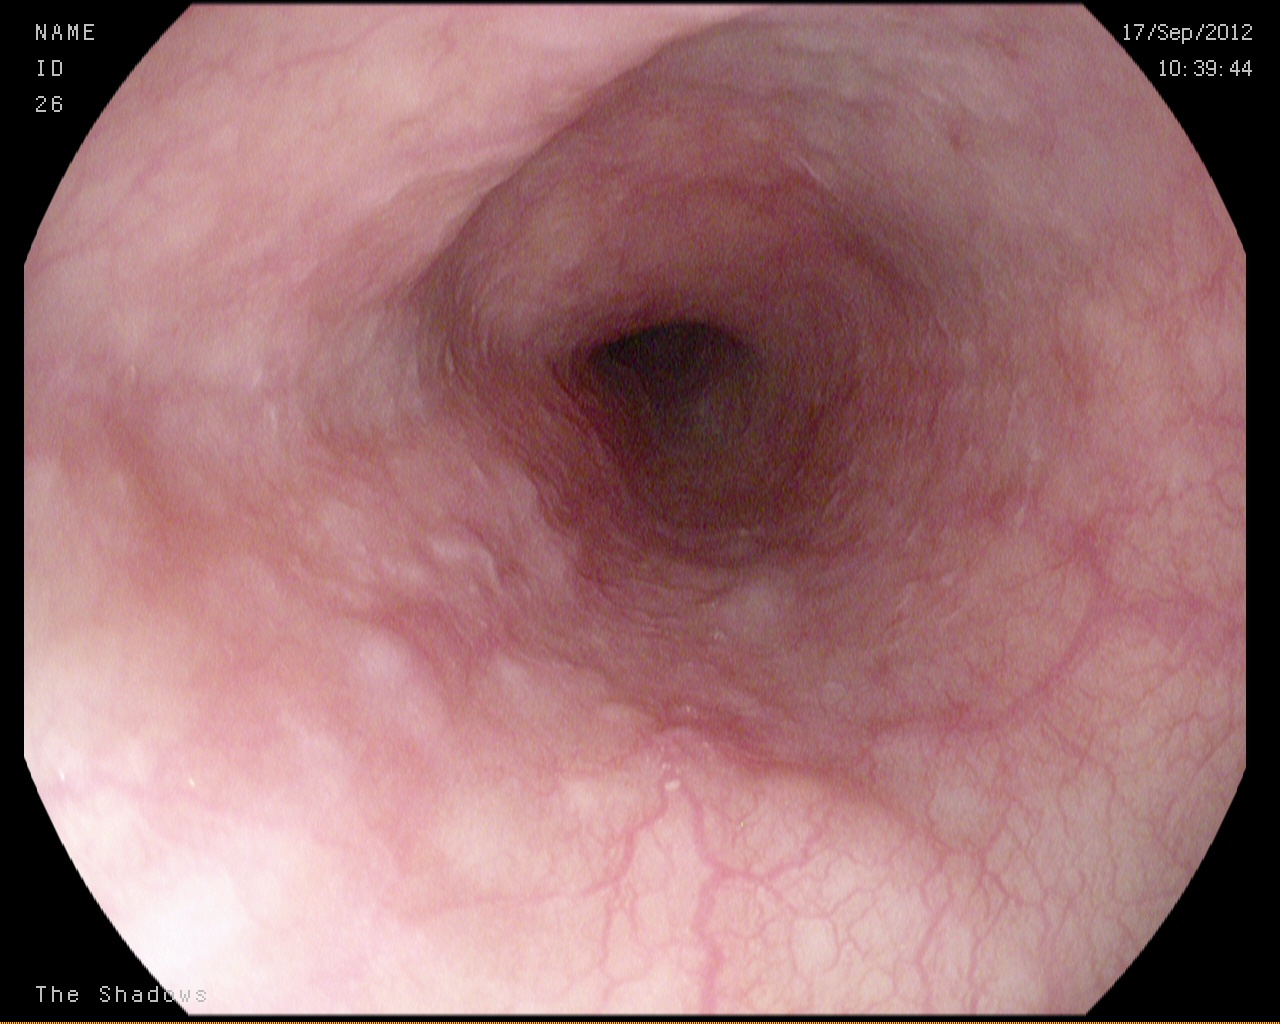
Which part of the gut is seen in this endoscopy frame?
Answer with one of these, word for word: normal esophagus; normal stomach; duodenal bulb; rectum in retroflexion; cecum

normal esophagus